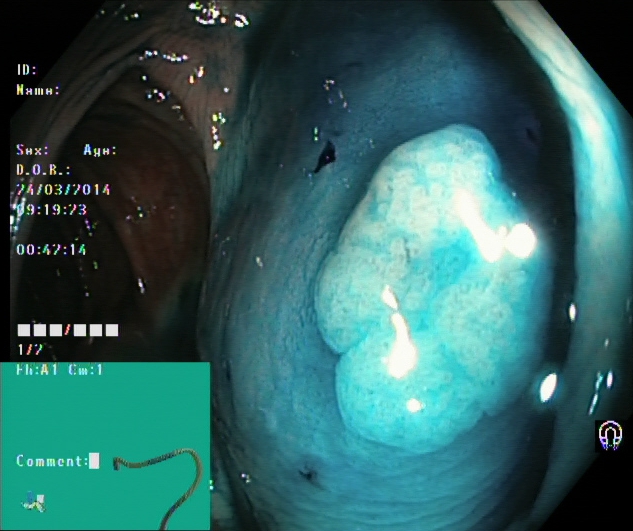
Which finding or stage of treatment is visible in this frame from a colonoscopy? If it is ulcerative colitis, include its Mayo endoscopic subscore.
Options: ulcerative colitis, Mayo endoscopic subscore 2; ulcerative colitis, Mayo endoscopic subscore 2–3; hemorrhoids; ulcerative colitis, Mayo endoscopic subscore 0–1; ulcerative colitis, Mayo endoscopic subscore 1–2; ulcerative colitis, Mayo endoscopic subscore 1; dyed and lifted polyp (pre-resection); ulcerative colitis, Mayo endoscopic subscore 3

dyed and lifted polyp (pre-resection)